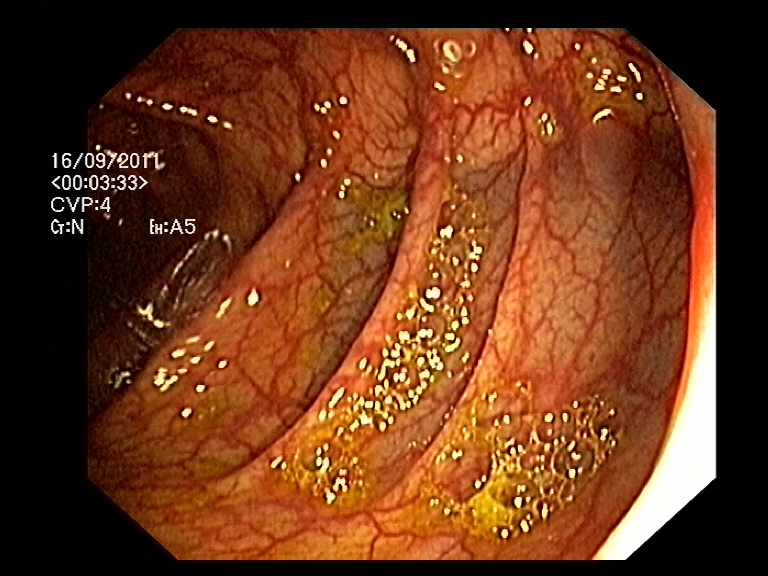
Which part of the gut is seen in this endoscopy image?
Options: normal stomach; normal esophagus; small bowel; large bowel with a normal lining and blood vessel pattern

large bowel with a normal lining and blood vessel pattern